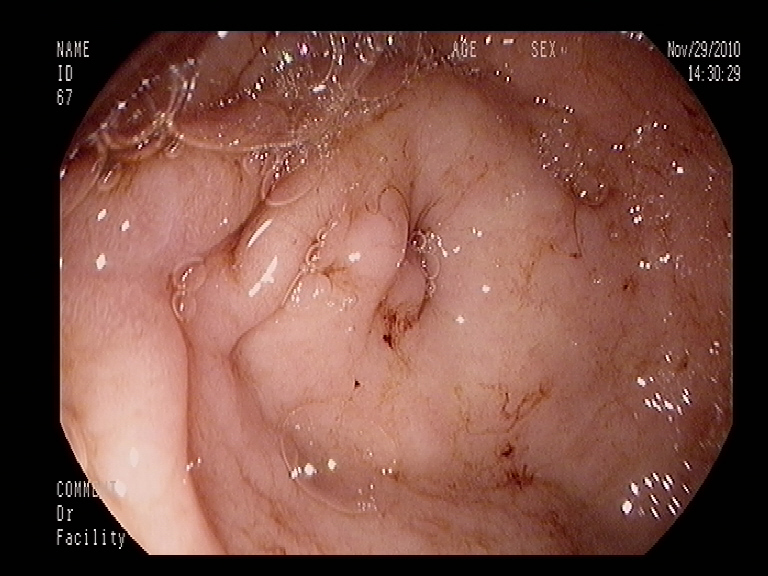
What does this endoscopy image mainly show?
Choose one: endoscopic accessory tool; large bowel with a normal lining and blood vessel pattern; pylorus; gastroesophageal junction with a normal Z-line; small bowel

pylorus